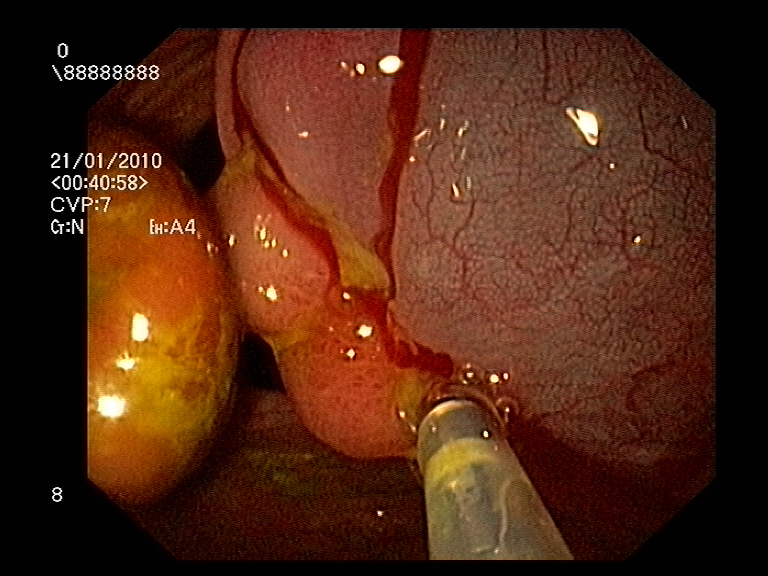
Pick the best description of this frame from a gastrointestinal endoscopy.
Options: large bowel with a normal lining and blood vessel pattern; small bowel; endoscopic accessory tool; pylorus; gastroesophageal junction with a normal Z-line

endoscopic accessory tool